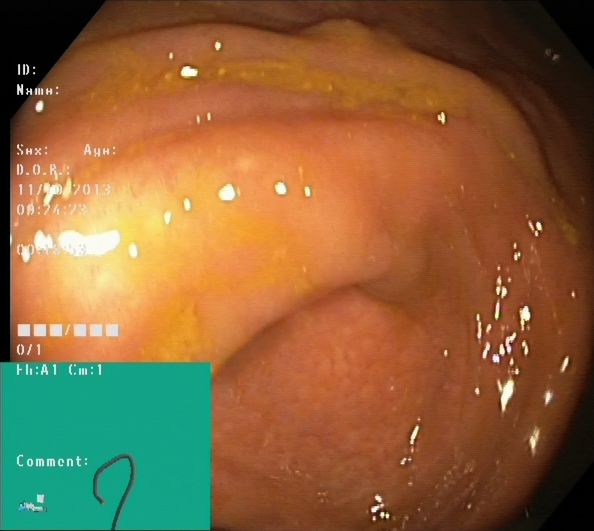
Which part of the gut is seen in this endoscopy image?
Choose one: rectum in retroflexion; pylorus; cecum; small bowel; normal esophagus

cecum